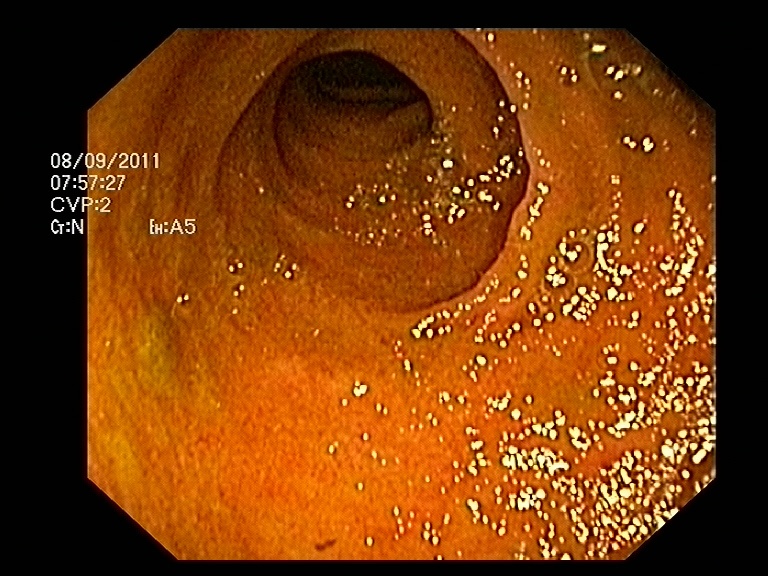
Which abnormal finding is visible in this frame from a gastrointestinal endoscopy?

mucosal inflammation of the large bowel